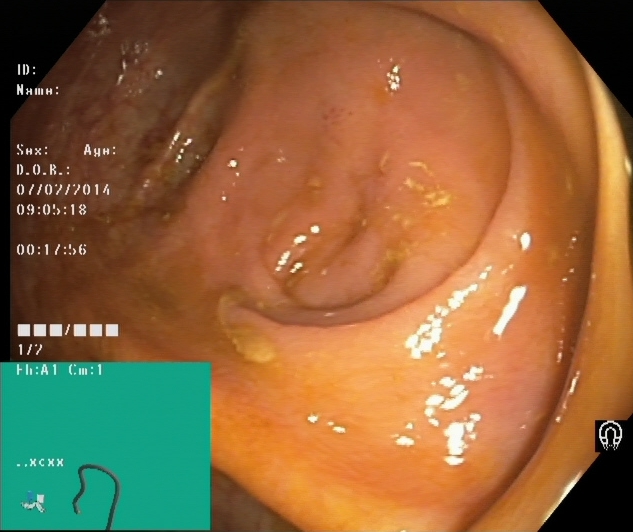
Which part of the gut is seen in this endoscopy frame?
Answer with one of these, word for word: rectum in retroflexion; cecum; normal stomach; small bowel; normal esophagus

cecum